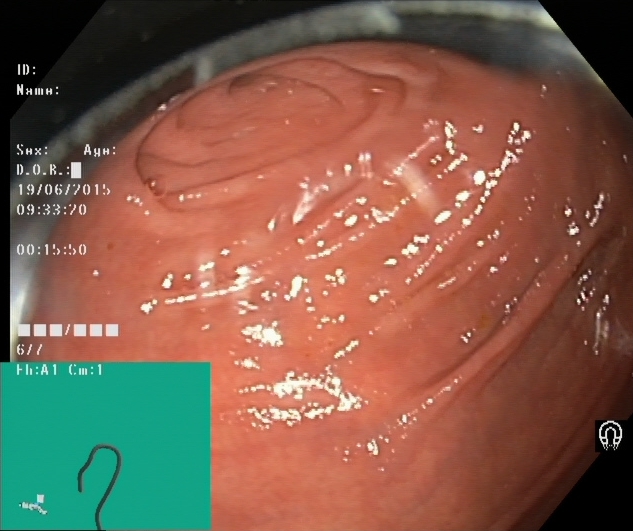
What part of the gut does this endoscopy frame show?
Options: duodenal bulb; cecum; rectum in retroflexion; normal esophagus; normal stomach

cecum